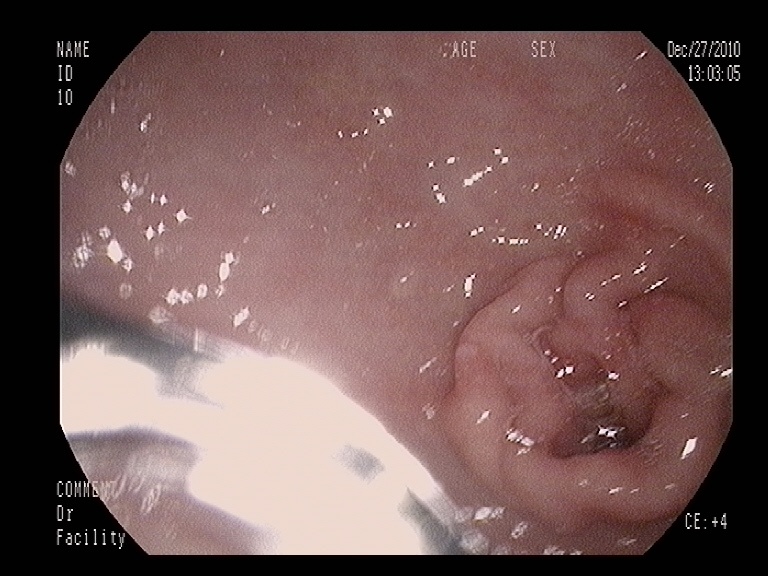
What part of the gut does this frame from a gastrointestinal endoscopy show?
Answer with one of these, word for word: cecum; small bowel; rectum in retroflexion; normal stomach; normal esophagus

normal stomach